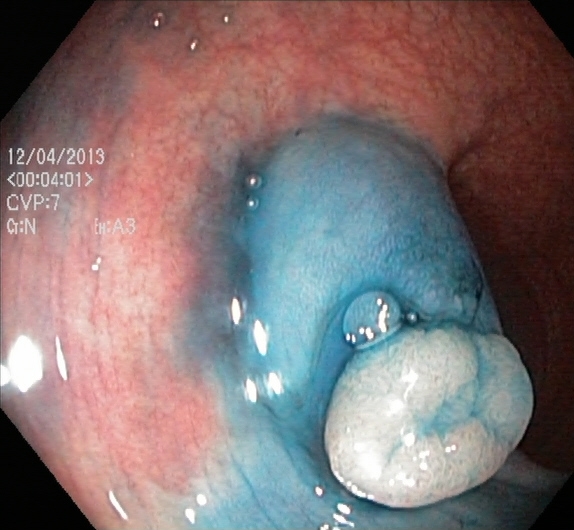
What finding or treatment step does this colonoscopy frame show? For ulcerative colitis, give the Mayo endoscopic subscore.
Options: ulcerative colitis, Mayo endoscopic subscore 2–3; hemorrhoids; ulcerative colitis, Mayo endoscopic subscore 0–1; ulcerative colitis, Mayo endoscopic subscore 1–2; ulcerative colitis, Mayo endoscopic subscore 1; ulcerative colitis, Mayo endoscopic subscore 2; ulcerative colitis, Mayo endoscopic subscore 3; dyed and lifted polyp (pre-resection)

dyed and lifted polyp (pre-resection)